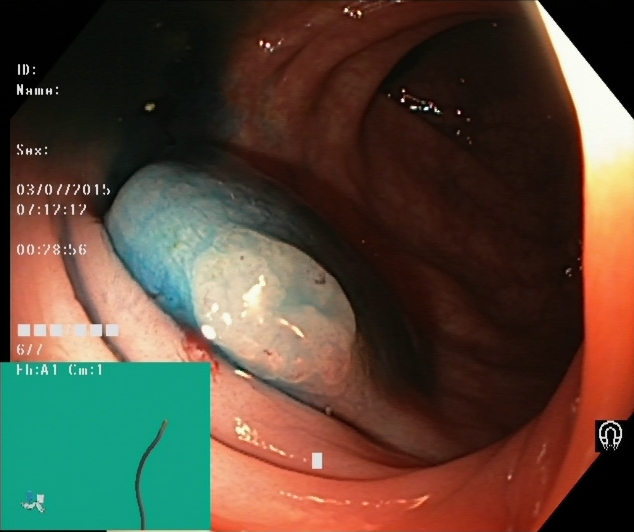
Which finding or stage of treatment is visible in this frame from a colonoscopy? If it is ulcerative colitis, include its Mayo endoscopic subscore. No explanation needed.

dyed and lifted polyp (pre-resection)